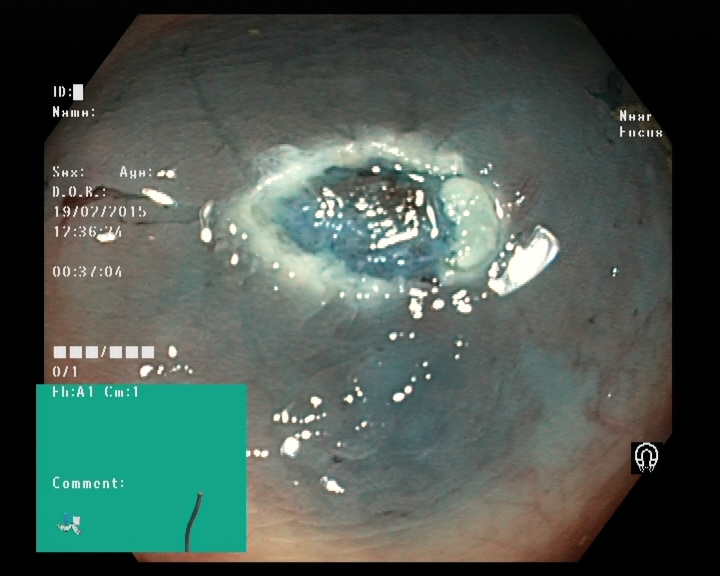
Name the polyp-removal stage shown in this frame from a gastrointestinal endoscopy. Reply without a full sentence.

dyed resection margin (post-polypectomy)